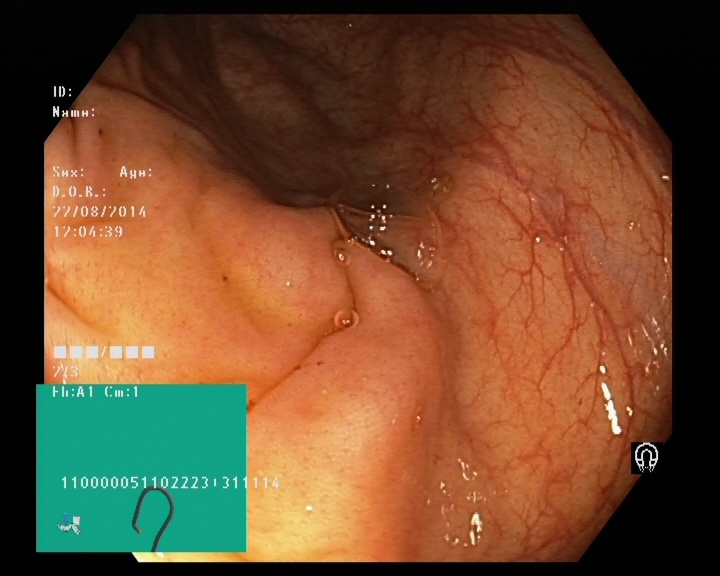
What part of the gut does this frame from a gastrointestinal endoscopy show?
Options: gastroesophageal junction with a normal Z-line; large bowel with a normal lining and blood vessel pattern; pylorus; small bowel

large bowel with a normal lining and blood vessel pattern